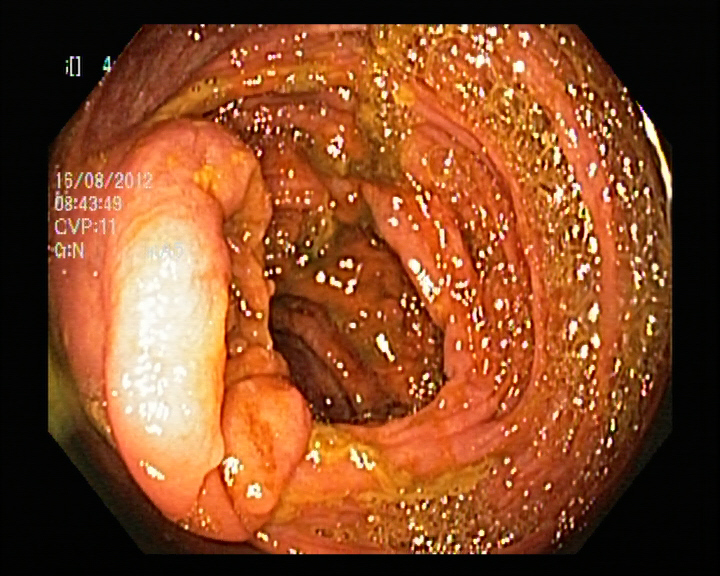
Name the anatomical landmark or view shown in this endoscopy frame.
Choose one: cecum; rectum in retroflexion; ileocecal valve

ileocecal valve